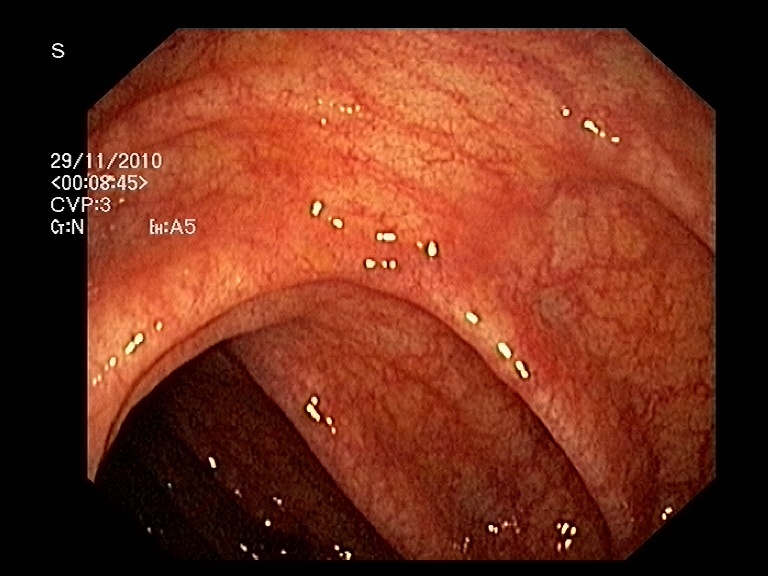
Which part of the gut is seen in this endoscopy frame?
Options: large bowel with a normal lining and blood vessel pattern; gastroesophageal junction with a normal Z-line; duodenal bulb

large bowel with a normal lining and blood vessel pattern